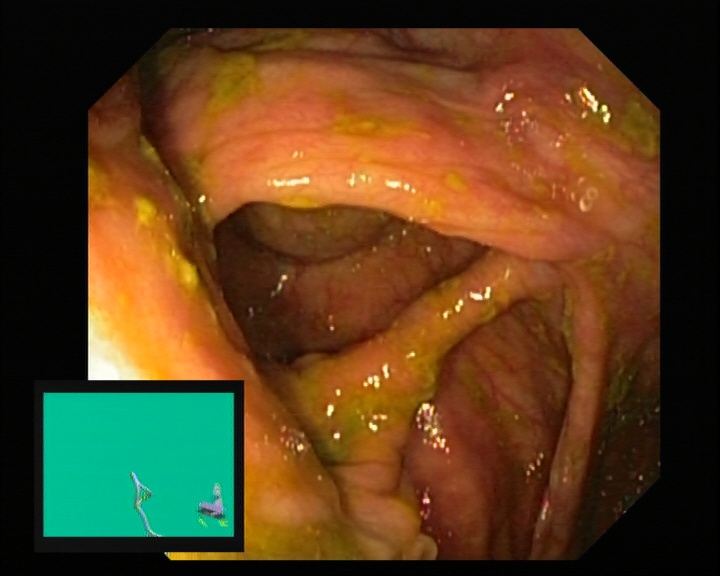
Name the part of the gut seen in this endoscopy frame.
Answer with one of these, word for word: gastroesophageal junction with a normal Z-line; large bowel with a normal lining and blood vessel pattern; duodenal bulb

large bowel with a normal lining and blood vessel pattern